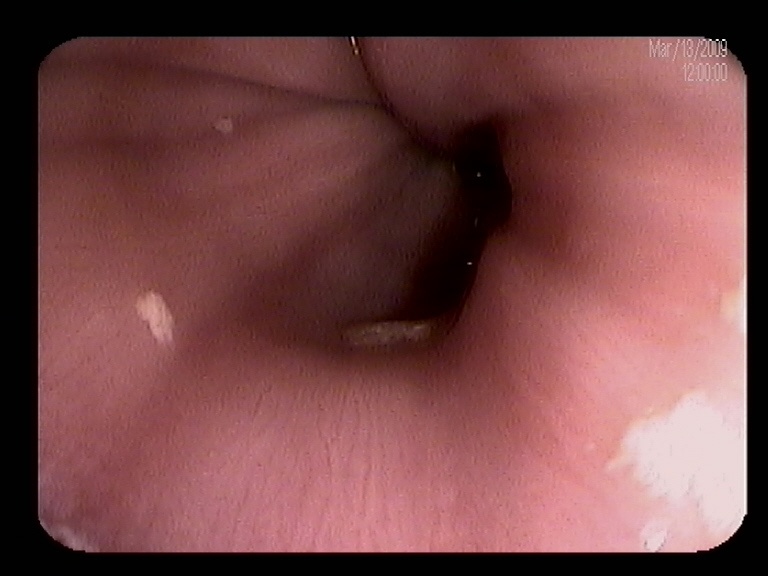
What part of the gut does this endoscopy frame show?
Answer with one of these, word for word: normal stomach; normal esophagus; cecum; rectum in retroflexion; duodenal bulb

normal esophagus